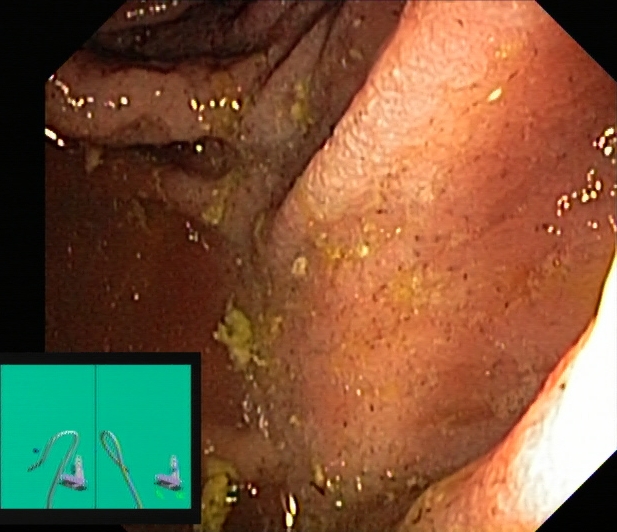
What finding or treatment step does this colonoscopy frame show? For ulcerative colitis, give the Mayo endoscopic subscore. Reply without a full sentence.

ulcerative colitis, Mayo endoscopic subscore 2